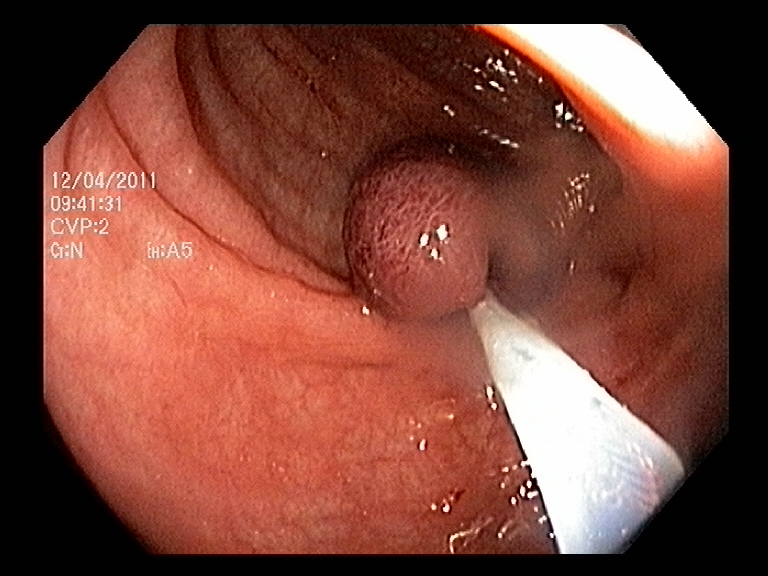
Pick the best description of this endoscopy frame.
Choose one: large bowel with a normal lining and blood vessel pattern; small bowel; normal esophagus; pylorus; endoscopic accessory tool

endoscopic accessory tool